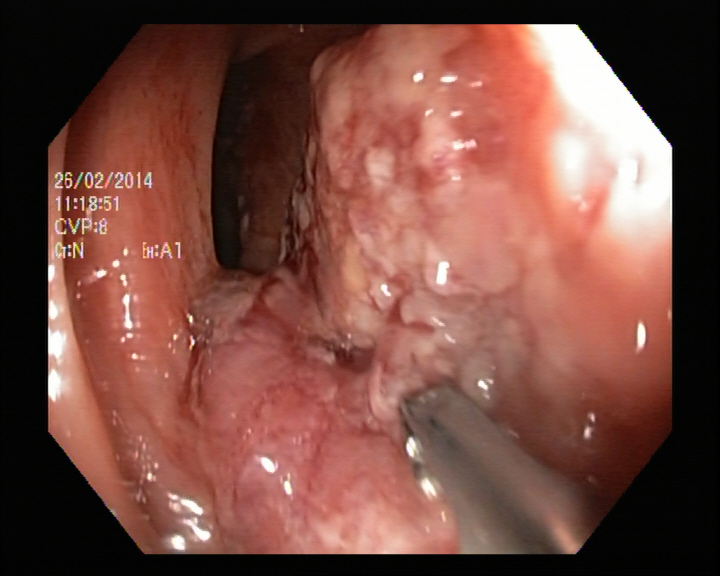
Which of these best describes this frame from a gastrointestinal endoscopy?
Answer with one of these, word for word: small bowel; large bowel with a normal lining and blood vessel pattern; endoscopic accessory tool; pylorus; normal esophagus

endoscopic accessory tool